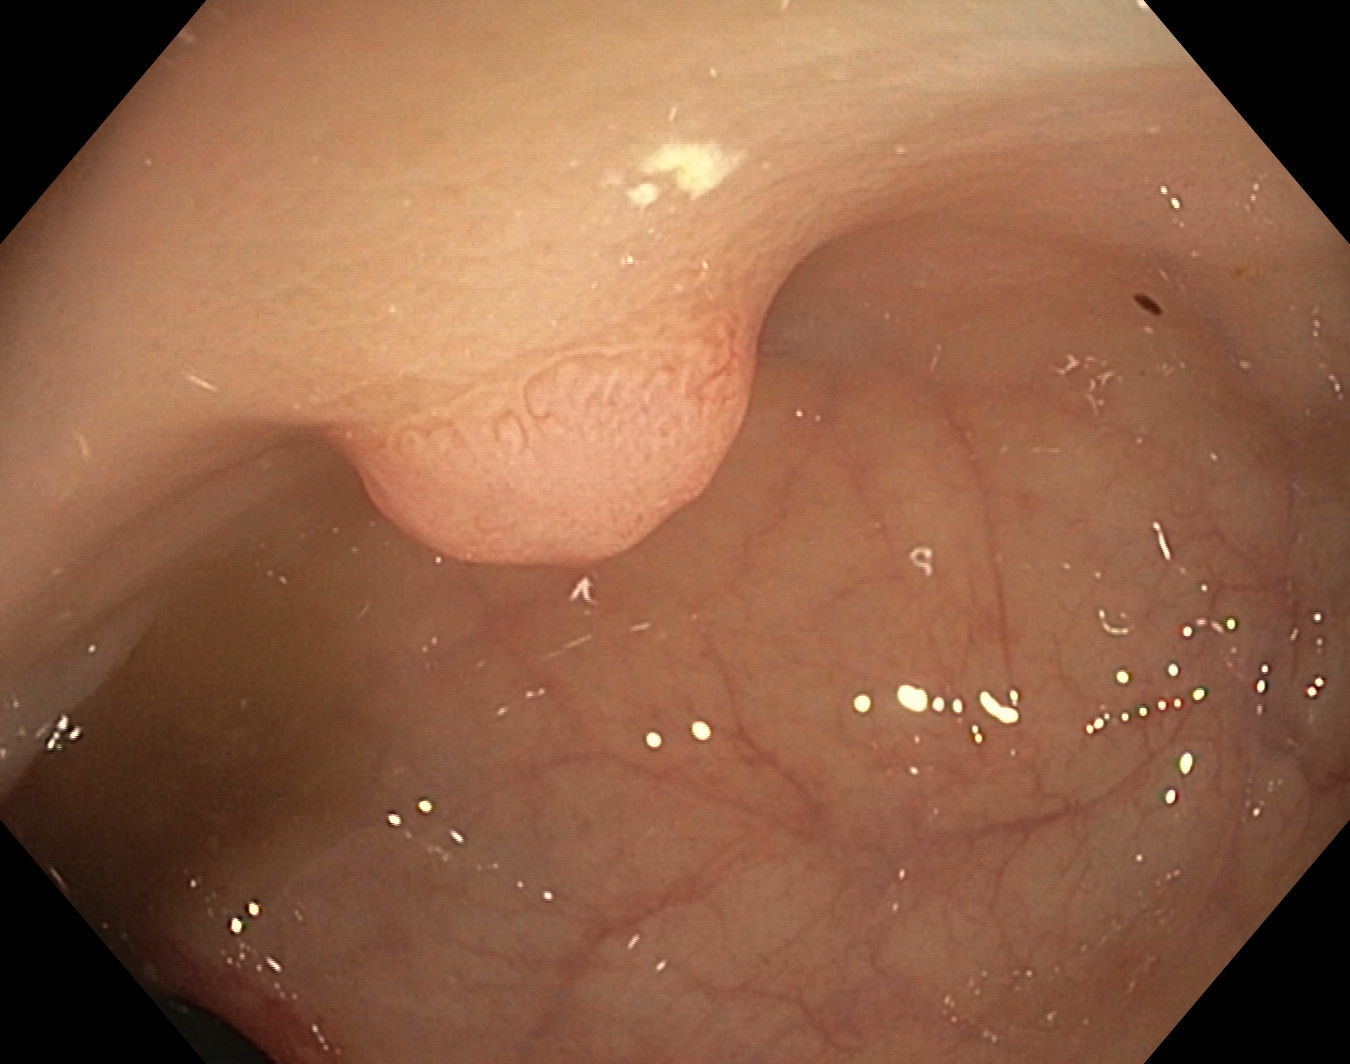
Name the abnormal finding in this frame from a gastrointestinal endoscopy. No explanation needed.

colon polyp